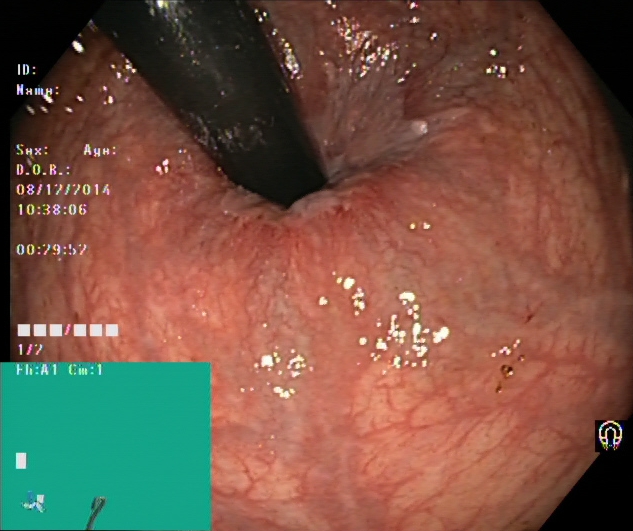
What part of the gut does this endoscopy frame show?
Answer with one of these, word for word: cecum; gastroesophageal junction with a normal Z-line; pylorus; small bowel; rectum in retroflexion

rectum in retroflexion